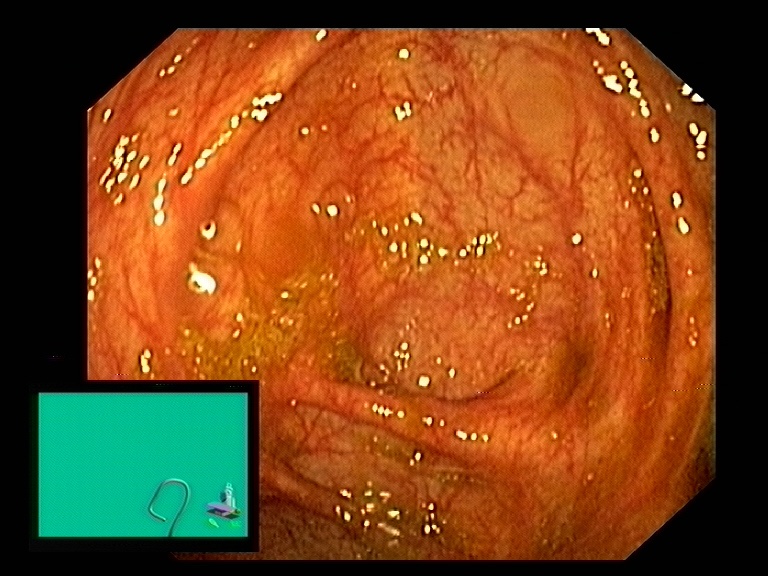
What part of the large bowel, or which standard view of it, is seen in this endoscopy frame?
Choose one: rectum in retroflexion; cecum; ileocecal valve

cecum